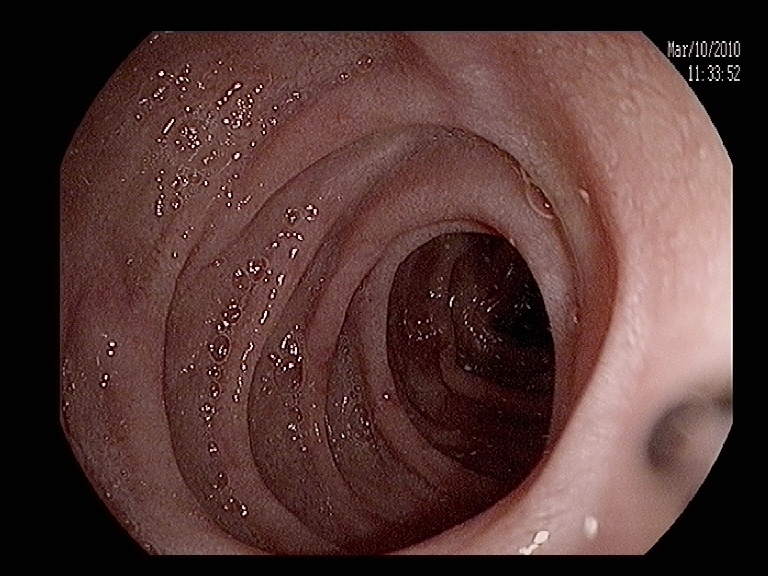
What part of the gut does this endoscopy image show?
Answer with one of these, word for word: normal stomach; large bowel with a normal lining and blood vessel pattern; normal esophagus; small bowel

small bowel